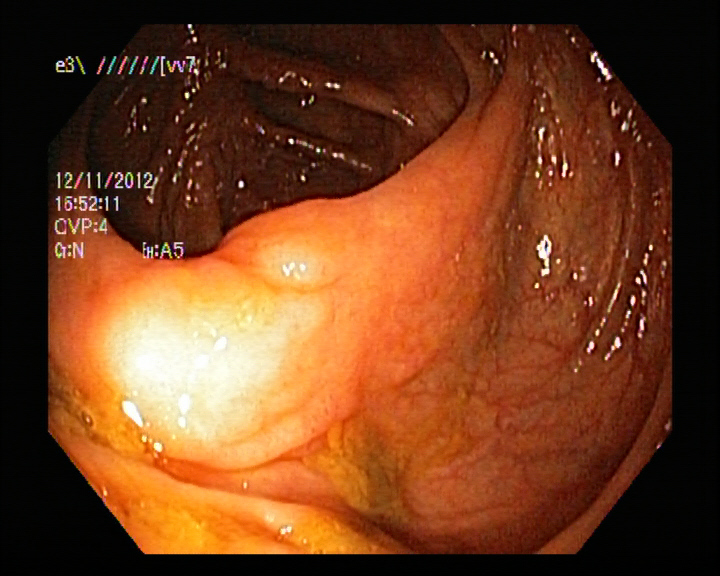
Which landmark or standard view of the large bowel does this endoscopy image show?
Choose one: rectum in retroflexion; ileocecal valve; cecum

ileocecal valve